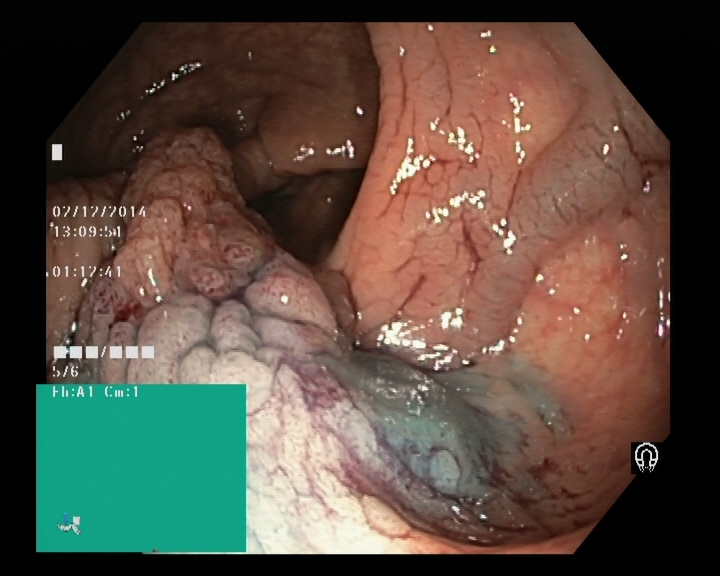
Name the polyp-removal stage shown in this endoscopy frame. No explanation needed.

dyed and lifted polyp (pre-resection)